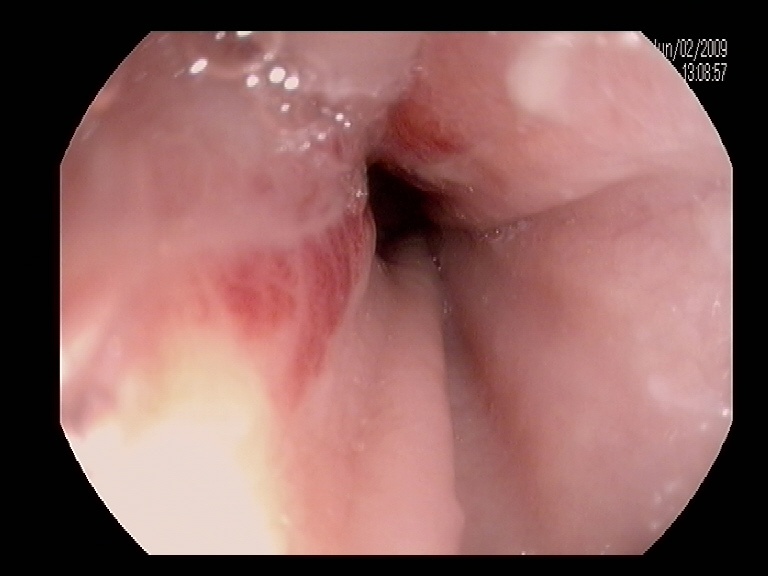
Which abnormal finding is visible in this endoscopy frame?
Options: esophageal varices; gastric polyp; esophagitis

esophagitis